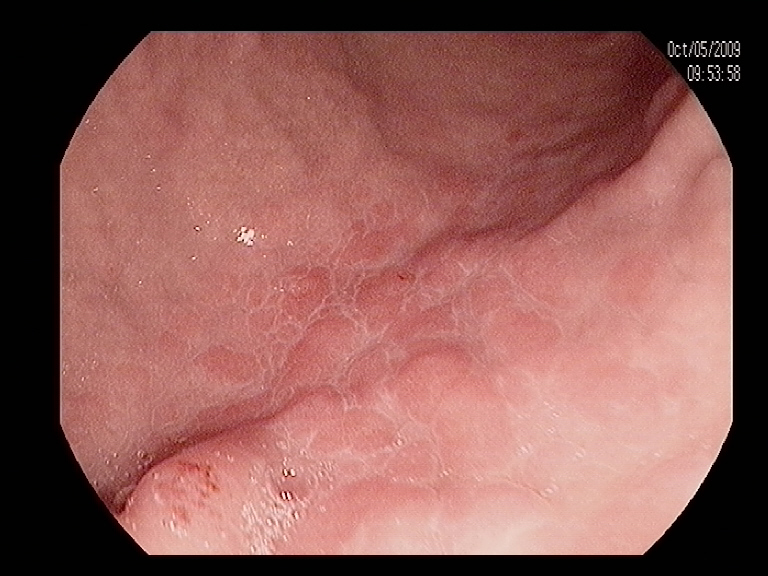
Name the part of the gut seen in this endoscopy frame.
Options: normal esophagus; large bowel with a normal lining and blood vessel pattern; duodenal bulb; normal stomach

normal stomach